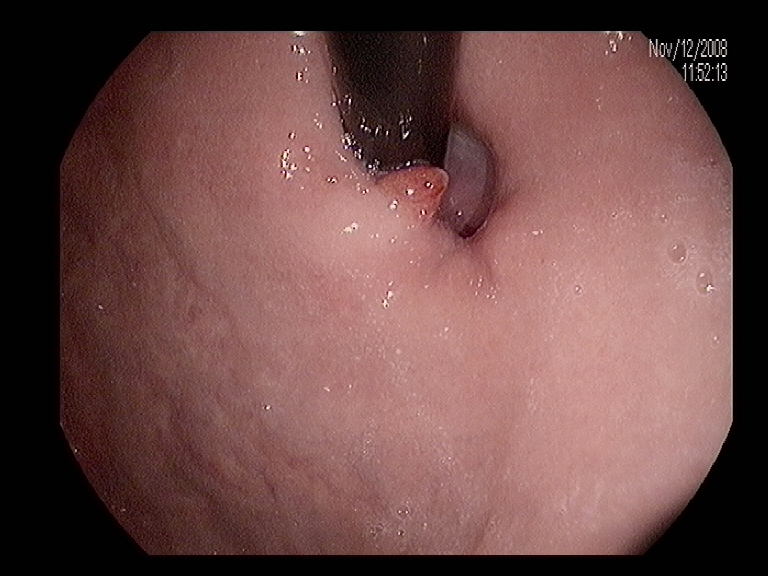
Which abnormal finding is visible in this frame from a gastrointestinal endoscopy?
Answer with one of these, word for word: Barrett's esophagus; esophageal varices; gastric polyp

gastric polyp